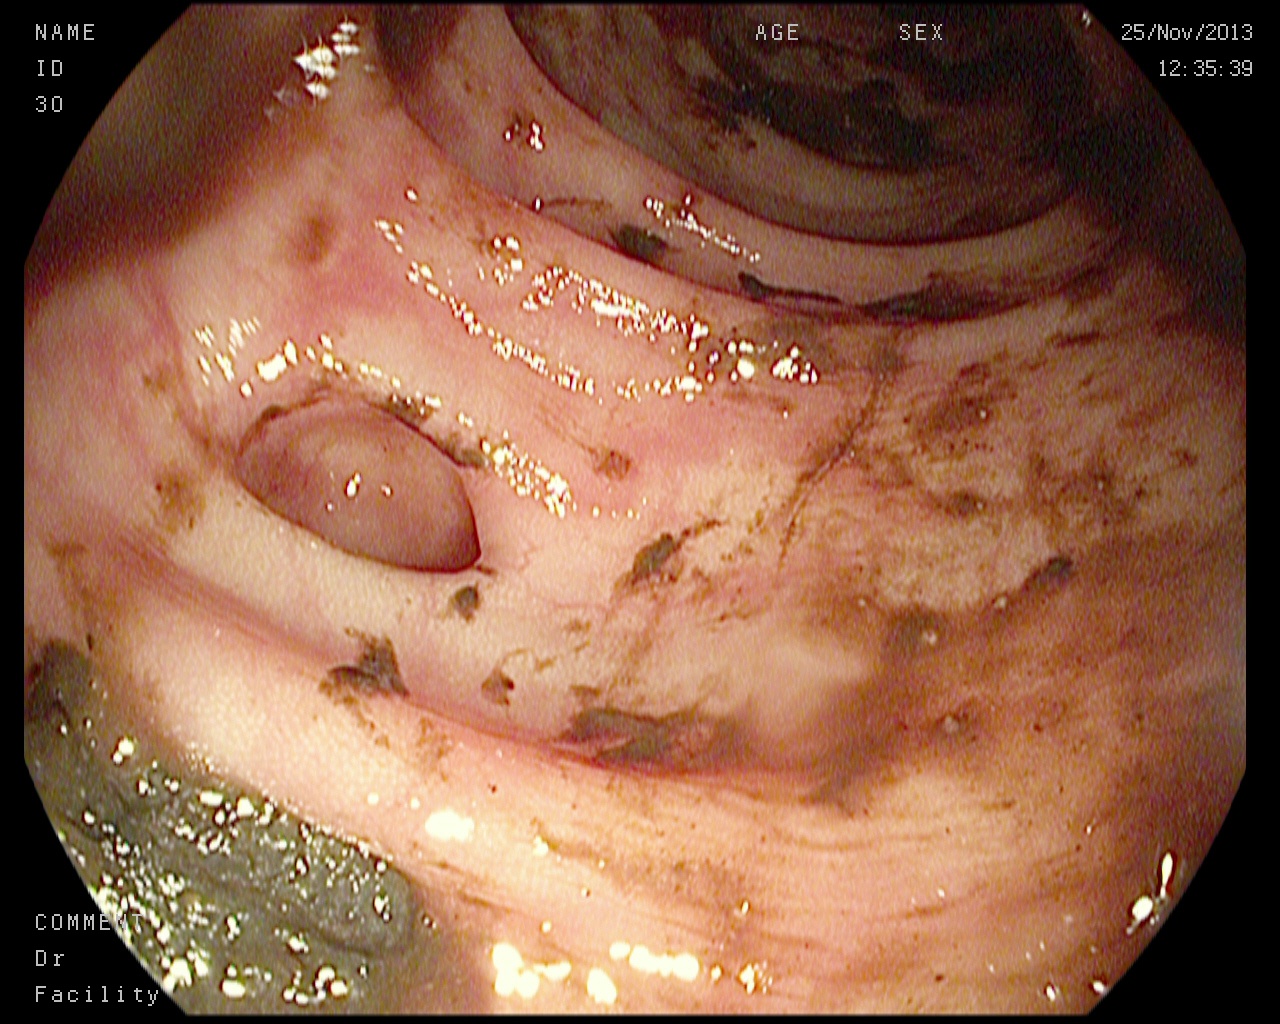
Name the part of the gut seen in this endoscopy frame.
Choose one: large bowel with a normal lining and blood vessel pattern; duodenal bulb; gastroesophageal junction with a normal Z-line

large bowel with a normal lining and blood vessel pattern